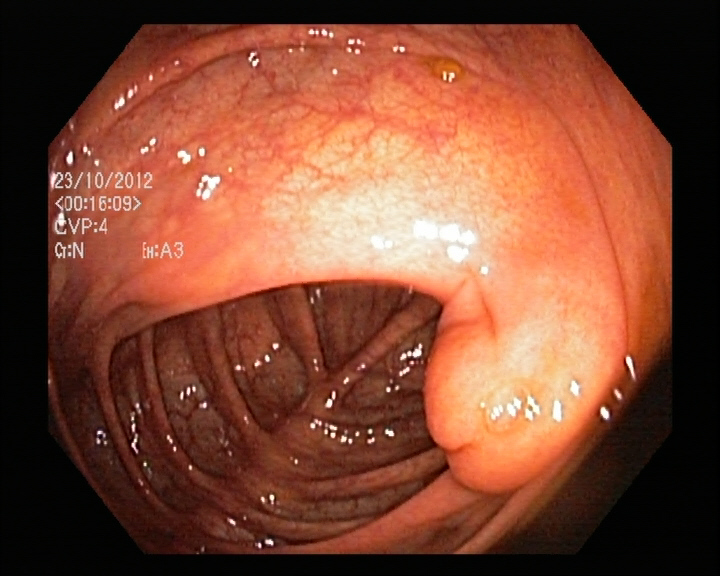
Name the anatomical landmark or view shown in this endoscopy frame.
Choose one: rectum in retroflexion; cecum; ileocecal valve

ileocecal valve